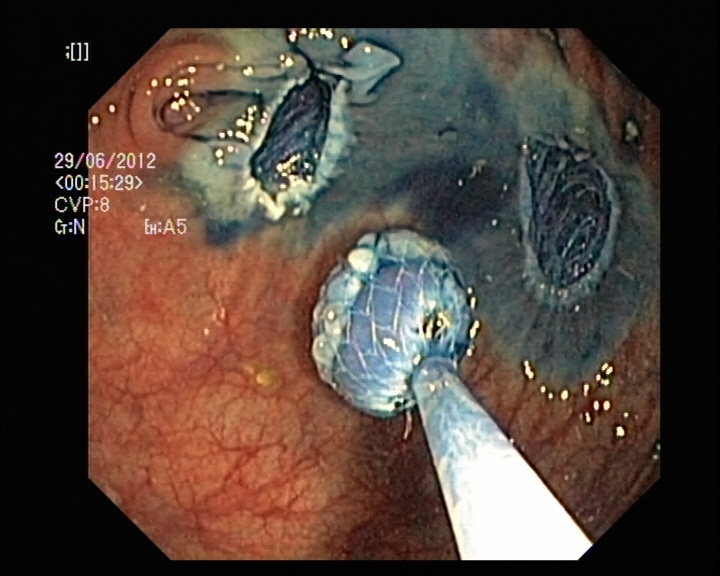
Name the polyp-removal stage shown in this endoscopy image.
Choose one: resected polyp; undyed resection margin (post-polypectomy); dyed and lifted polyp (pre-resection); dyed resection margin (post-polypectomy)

resected polyp